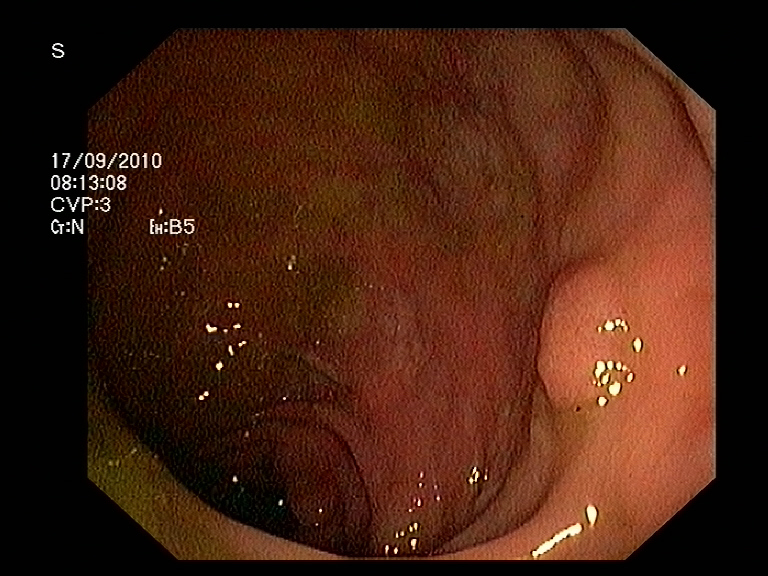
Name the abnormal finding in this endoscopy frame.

colon polyp